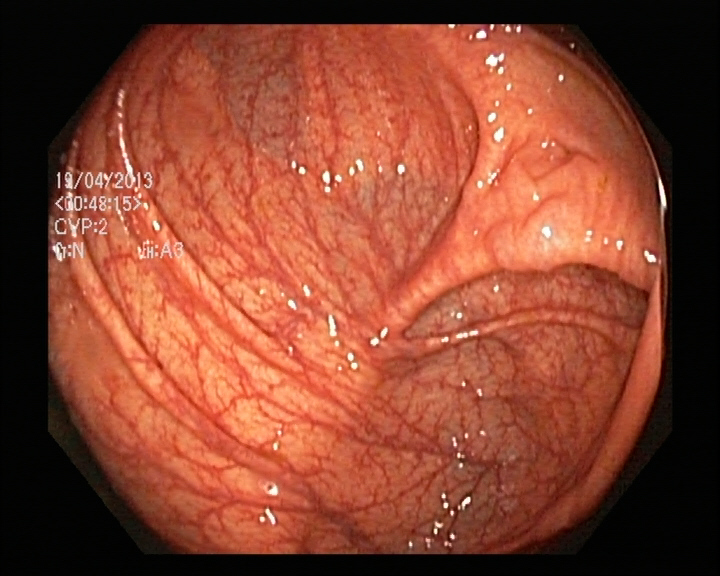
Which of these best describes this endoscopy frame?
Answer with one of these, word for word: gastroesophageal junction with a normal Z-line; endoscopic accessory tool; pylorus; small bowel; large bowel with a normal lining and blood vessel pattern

large bowel with a normal lining and blood vessel pattern